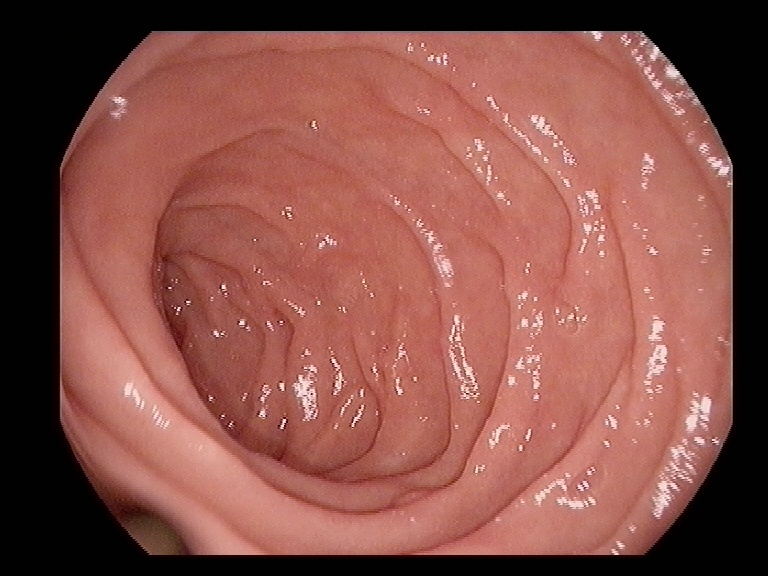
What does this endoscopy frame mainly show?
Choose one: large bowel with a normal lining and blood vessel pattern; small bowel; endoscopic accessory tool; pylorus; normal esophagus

small bowel